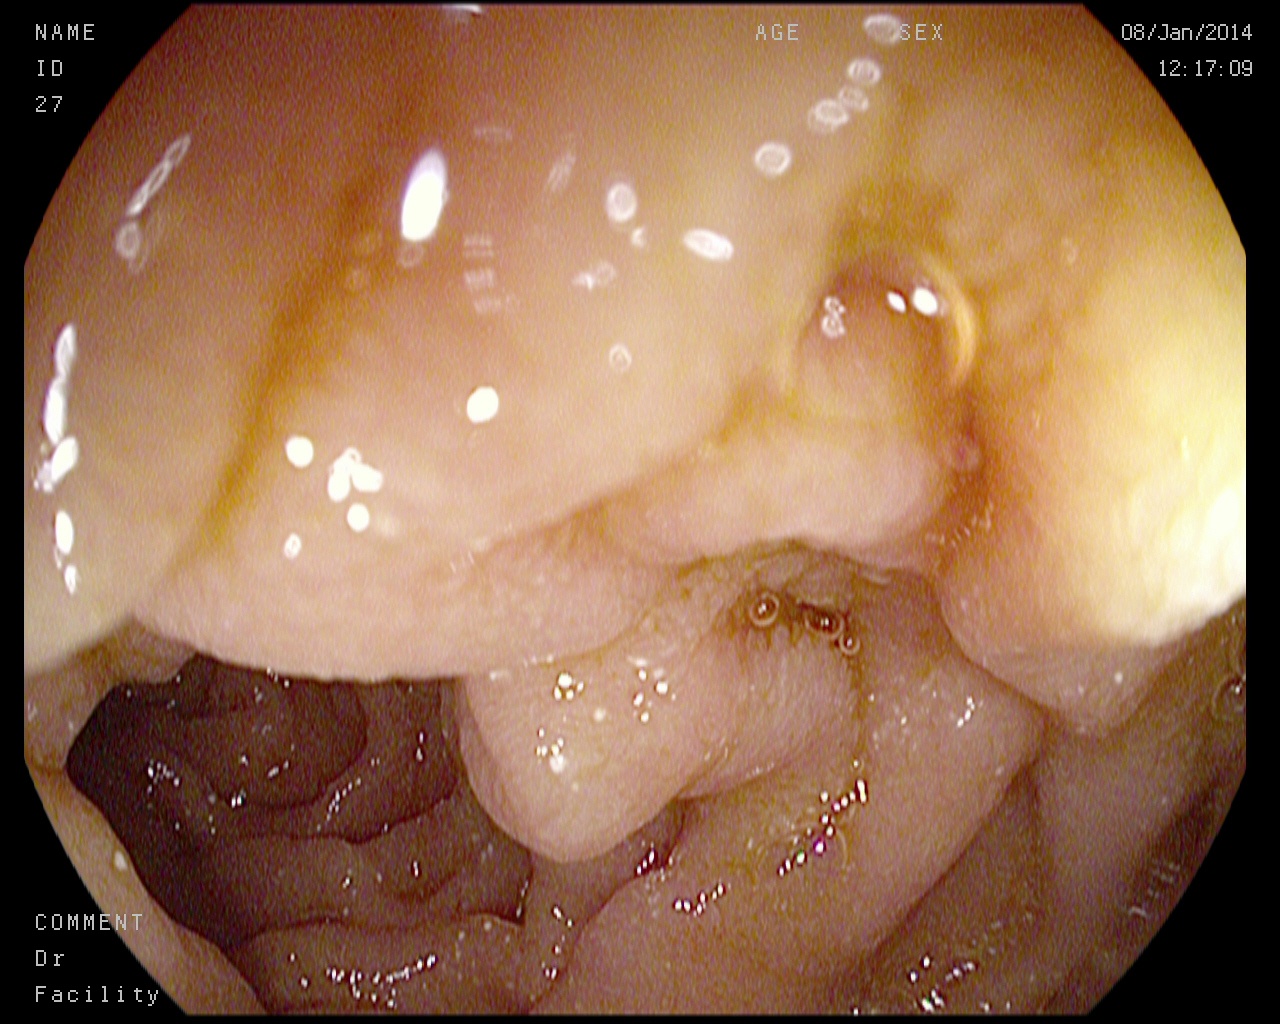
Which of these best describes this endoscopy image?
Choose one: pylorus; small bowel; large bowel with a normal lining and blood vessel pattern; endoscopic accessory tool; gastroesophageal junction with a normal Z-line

small bowel